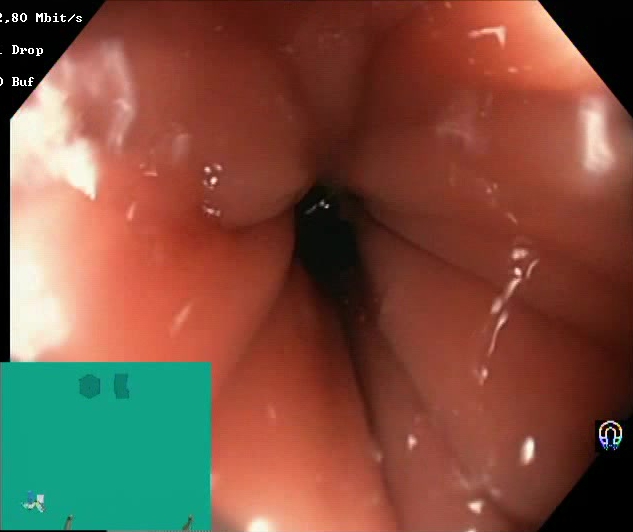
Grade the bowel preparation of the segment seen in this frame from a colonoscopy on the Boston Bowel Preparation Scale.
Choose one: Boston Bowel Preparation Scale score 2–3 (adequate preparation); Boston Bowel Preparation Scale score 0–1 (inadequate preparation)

Boston Bowel Preparation Scale score 2–3 (adequate preparation)